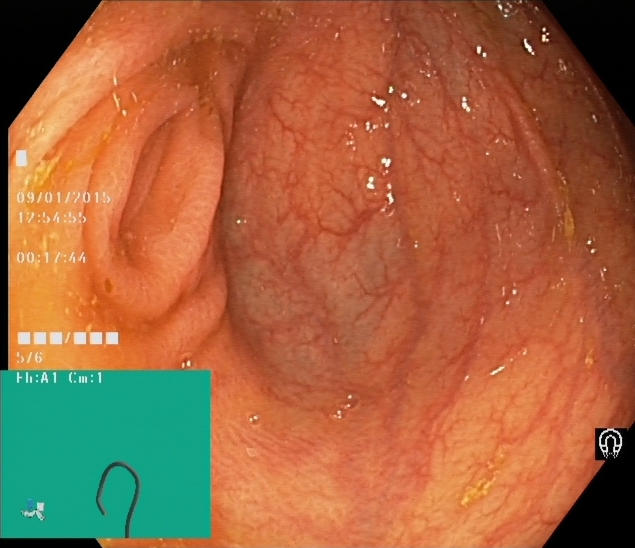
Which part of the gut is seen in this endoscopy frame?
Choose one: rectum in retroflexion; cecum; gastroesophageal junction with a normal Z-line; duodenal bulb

cecum